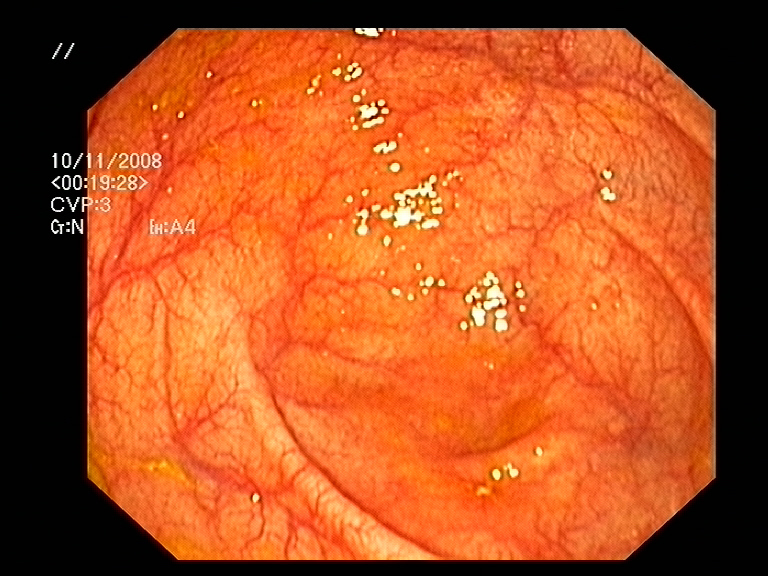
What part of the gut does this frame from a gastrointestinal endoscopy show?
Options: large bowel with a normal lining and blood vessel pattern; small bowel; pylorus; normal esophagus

large bowel with a normal lining and blood vessel pattern